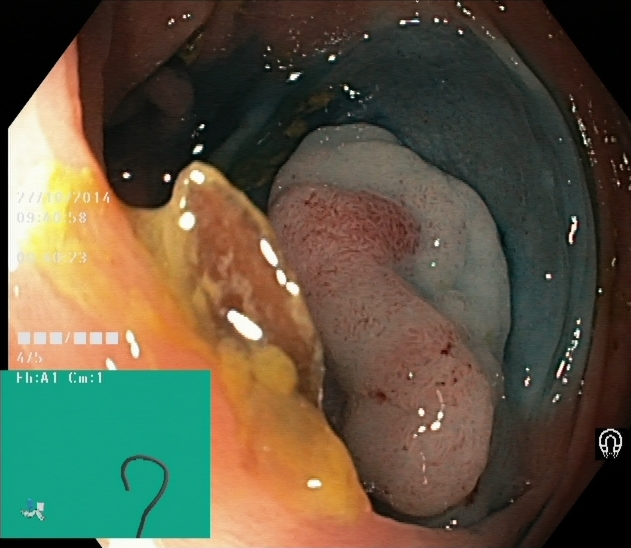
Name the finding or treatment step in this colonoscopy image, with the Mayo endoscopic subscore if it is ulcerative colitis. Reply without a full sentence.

dyed and lifted polyp (pre-resection)